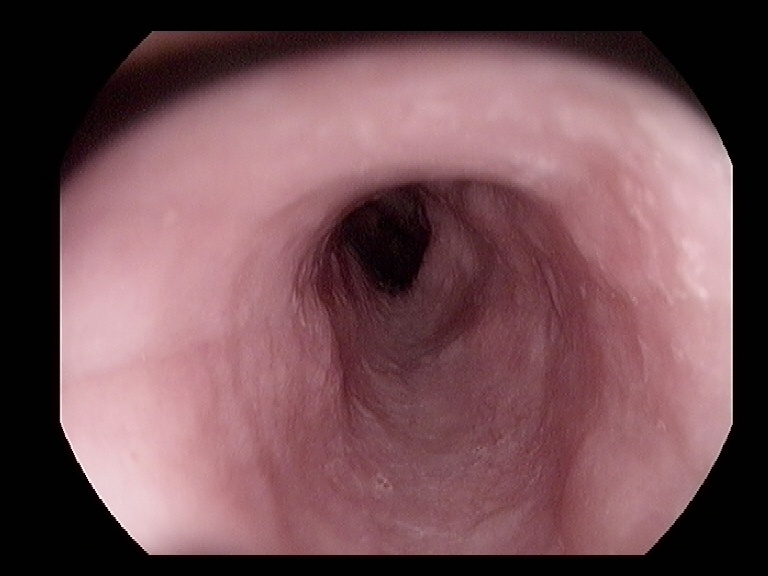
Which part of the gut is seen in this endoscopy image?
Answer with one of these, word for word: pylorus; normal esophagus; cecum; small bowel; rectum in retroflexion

normal esophagus